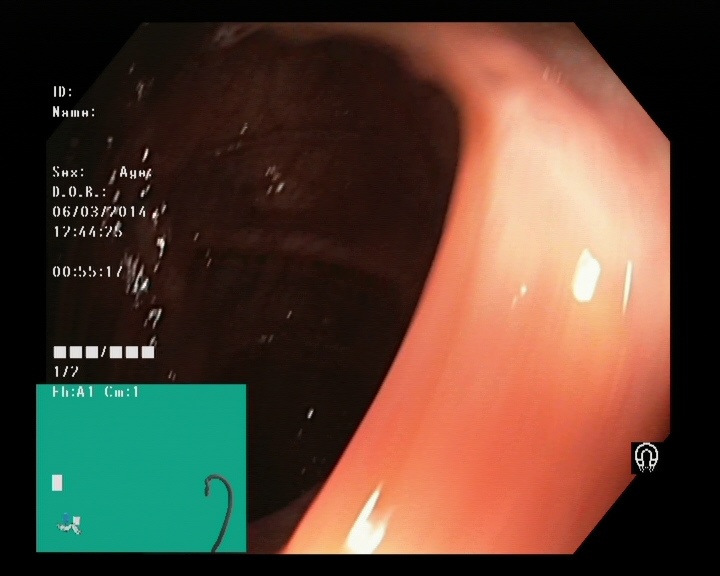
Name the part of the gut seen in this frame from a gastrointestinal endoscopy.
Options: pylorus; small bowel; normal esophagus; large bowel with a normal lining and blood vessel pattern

large bowel with a normal lining and blood vessel pattern